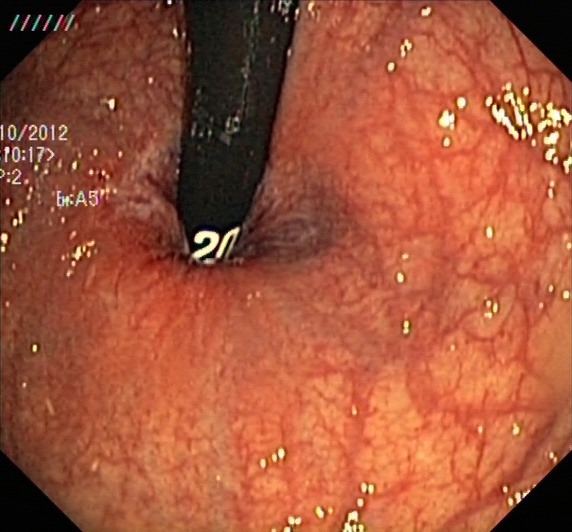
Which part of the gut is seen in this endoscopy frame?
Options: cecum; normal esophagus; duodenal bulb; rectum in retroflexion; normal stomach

rectum in retroflexion